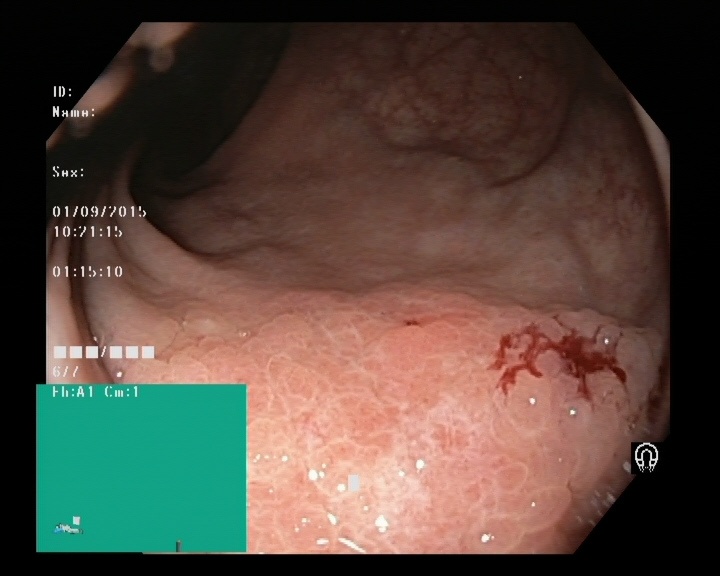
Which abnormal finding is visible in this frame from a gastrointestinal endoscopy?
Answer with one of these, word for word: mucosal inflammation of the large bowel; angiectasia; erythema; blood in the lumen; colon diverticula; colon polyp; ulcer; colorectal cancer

colon polyp